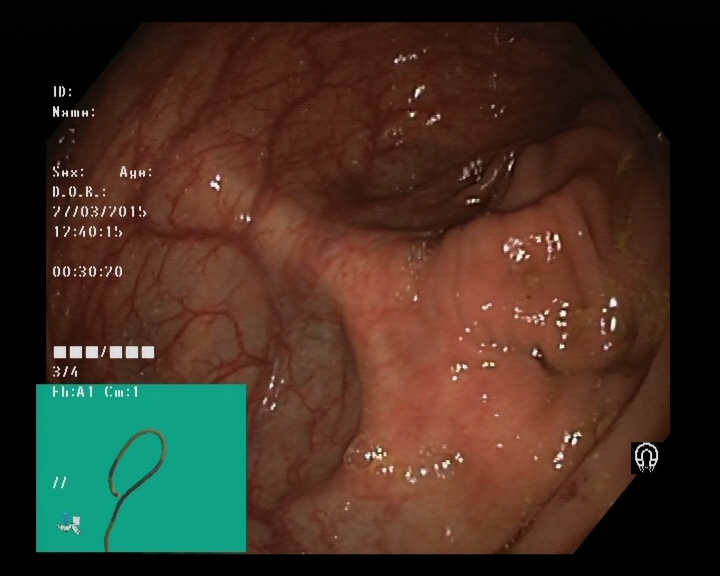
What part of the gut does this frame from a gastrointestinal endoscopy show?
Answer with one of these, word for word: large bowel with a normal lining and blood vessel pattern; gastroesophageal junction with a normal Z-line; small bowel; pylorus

large bowel with a normal lining and blood vessel pattern